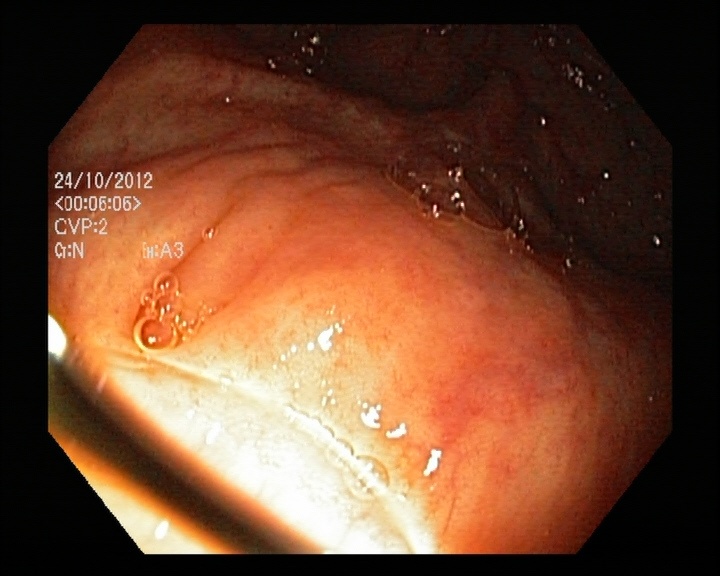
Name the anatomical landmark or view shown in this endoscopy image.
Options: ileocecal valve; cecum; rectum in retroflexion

cecum